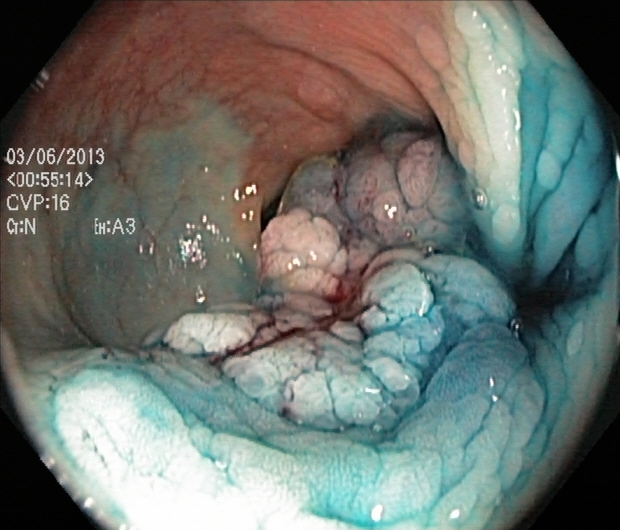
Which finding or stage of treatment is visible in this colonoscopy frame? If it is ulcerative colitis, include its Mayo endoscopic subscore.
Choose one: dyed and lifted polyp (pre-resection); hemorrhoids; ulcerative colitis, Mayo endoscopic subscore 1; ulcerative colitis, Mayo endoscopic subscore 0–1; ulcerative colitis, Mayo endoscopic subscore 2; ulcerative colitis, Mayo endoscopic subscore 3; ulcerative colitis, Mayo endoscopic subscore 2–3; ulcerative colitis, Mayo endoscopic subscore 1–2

dyed and lifted polyp (pre-resection)